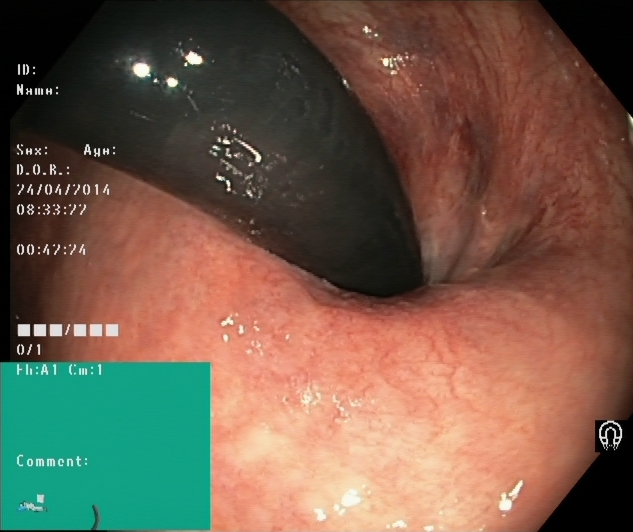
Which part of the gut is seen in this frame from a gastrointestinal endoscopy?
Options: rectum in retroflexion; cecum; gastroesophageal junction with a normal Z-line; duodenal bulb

rectum in retroflexion